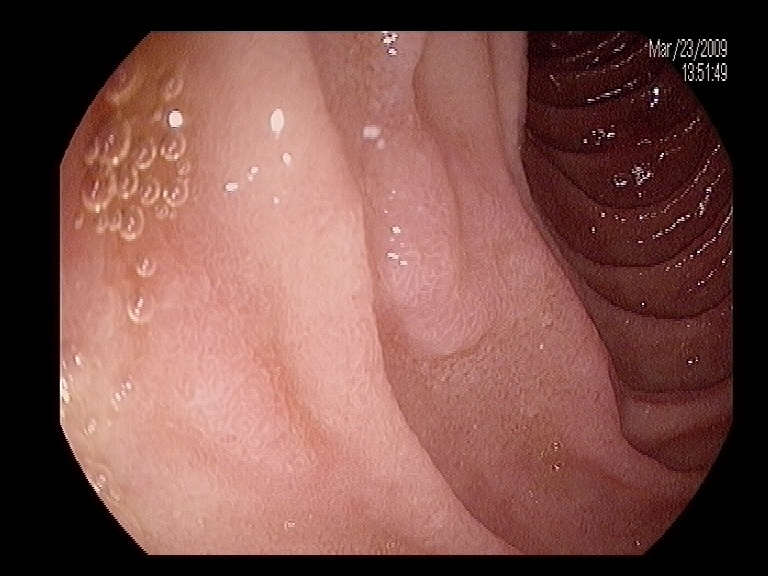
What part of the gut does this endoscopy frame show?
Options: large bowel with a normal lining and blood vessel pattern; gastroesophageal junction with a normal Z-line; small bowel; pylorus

small bowel